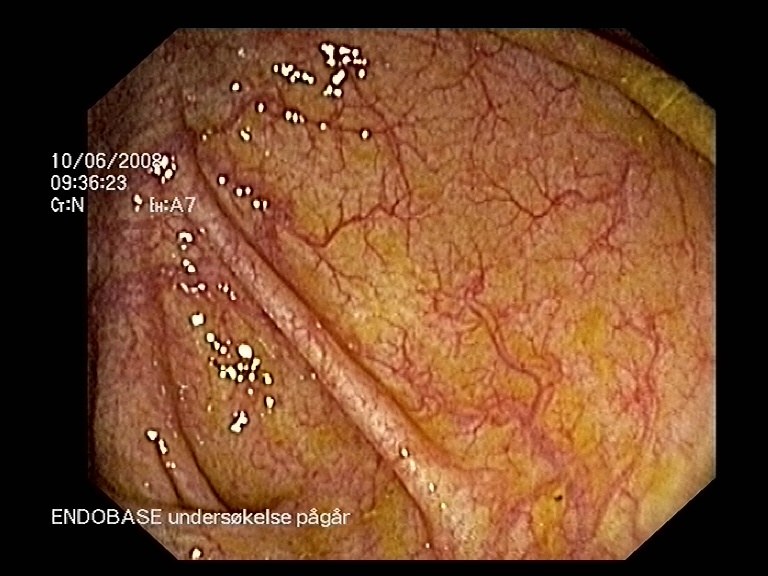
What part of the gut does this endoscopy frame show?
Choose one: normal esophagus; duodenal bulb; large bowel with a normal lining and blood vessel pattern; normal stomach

large bowel with a normal lining and blood vessel pattern